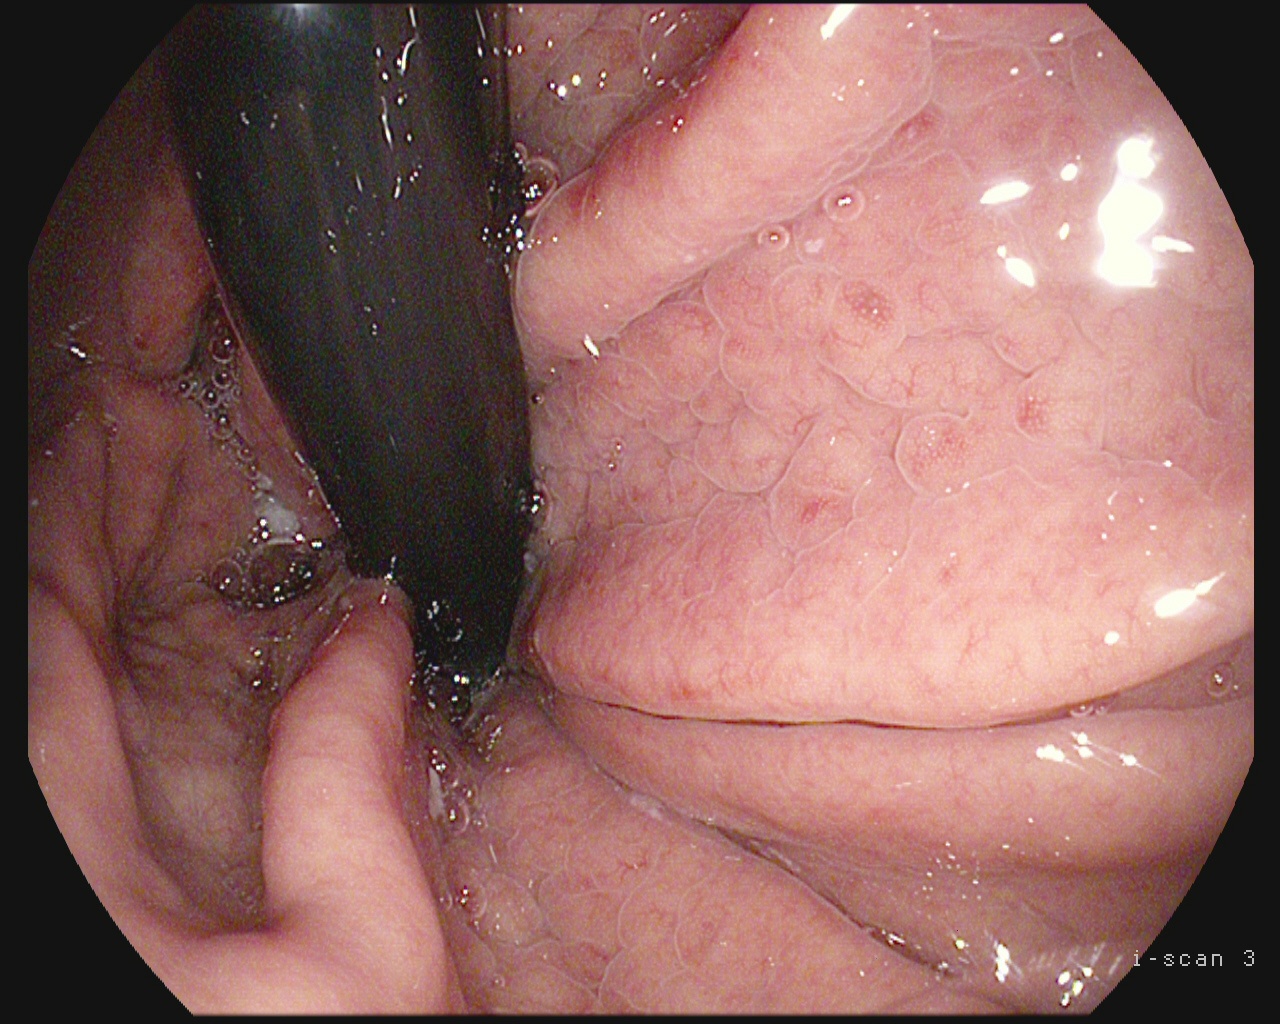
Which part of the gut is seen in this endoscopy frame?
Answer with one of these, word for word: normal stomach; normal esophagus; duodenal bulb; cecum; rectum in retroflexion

normal stomach